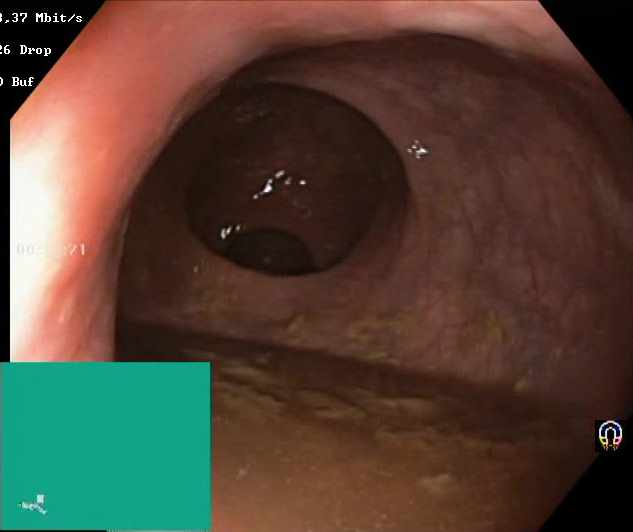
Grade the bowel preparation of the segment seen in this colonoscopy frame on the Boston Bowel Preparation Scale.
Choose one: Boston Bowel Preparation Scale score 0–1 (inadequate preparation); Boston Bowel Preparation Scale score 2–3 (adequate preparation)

Boston Bowel Preparation Scale score 0–1 (inadequate preparation)